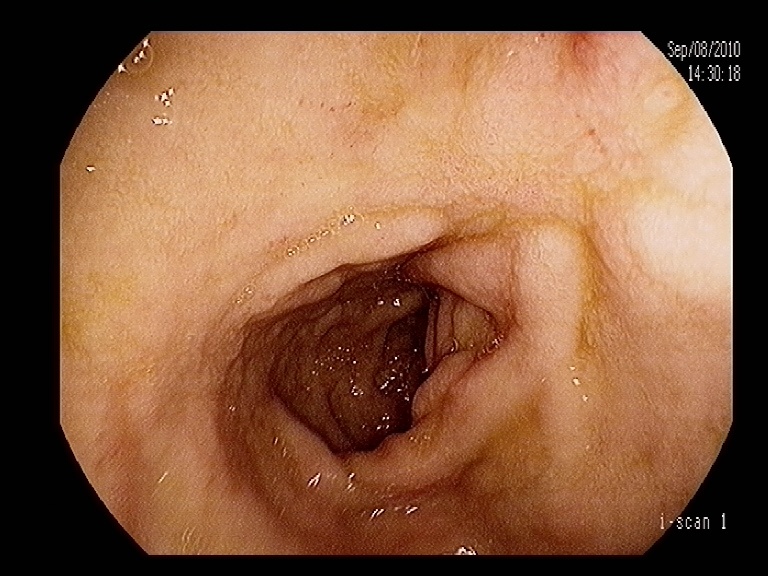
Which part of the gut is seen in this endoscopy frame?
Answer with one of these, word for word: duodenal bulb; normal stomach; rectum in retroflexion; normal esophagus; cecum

duodenal bulb